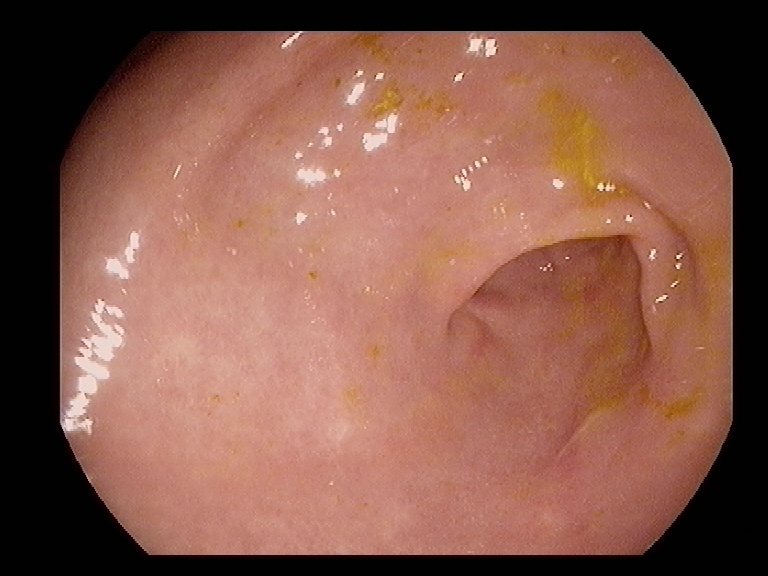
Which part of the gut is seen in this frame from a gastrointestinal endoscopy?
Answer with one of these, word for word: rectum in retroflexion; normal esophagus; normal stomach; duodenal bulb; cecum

normal stomach